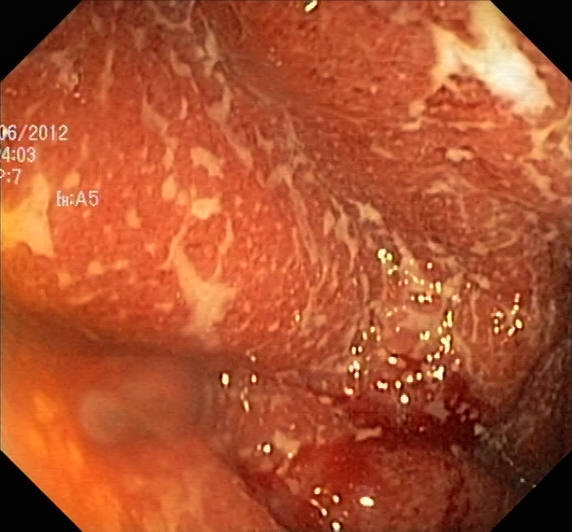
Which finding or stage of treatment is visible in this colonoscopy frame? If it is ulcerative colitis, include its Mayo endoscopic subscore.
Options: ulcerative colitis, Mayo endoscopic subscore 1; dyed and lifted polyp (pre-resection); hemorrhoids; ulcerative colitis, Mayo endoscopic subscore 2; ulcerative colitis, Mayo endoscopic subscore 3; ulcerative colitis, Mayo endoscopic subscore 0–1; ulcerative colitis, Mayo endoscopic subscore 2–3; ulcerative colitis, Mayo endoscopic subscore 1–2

ulcerative colitis, Mayo endoscopic subscore 2